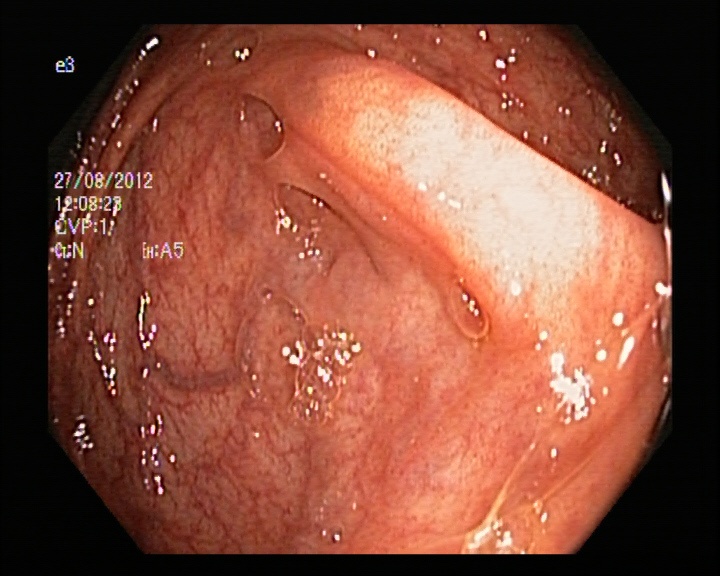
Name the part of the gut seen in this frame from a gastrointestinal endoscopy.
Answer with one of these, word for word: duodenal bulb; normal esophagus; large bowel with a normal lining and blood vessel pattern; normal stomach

large bowel with a normal lining and blood vessel pattern